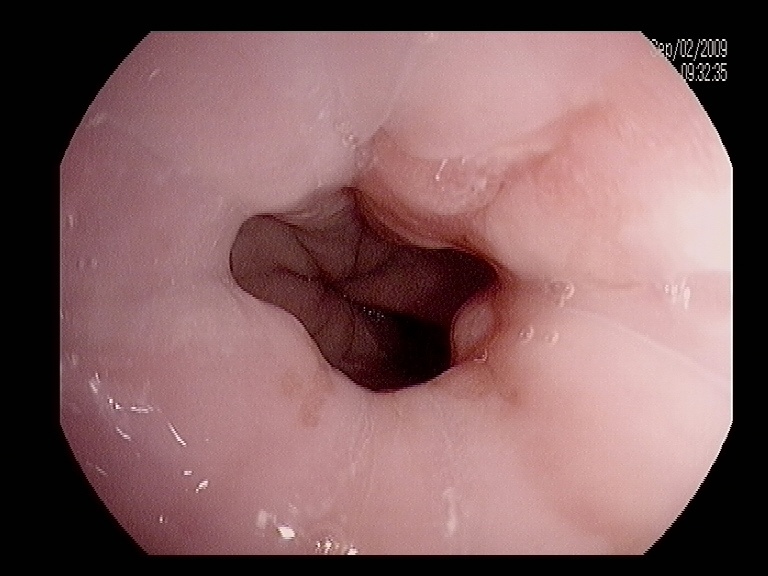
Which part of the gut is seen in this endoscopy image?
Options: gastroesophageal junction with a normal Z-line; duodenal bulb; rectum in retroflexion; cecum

gastroesophageal junction with a normal Z-line